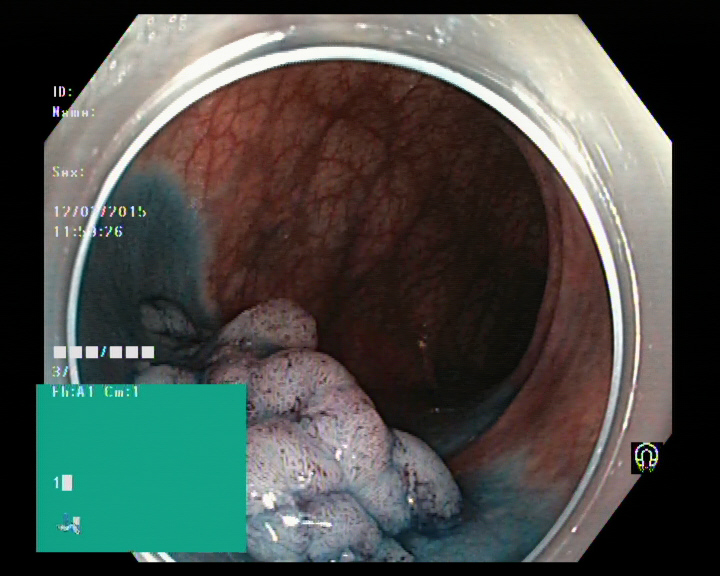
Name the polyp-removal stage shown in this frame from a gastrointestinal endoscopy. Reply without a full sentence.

dyed and lifted polyp (pre-resection)